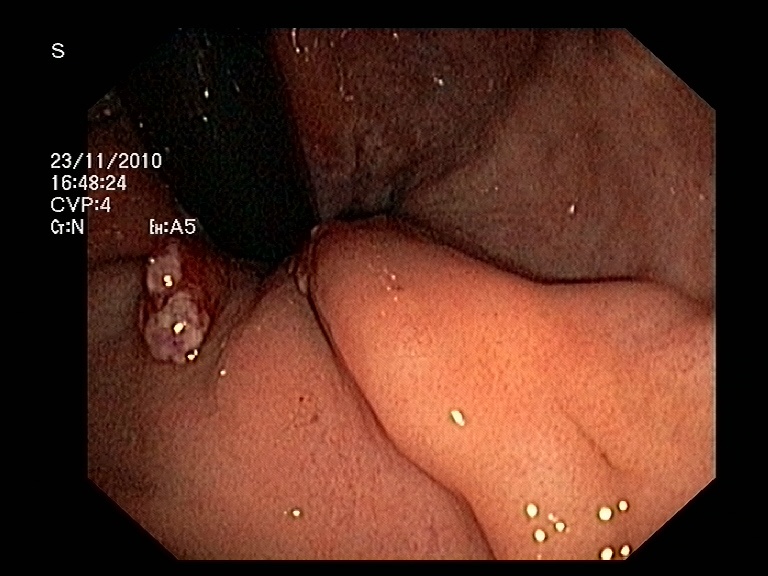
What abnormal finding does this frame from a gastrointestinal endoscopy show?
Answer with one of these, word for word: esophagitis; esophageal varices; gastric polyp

gastric polyp